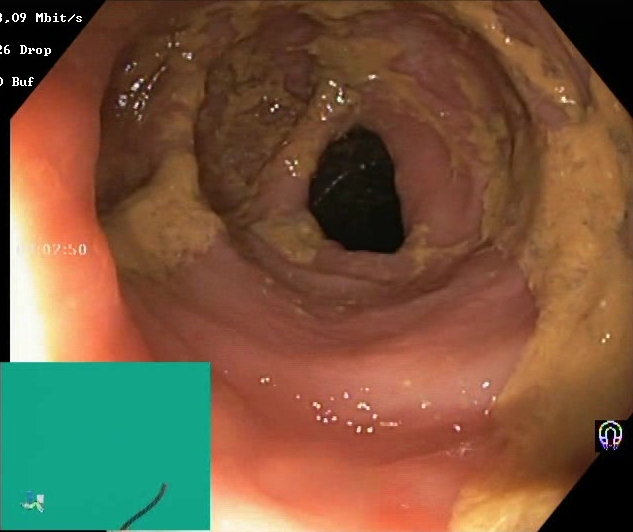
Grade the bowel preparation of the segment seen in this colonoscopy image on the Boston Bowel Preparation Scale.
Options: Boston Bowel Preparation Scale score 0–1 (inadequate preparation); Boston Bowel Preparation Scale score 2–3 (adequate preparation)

Boston Bowel Preparation Scale score 0–1 (inadequate preparation)